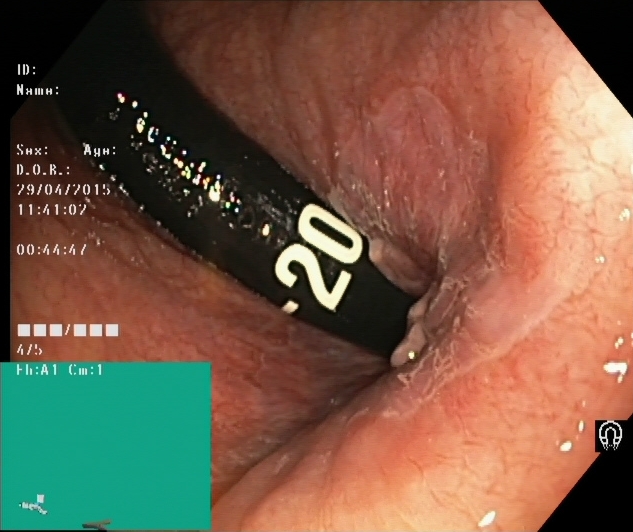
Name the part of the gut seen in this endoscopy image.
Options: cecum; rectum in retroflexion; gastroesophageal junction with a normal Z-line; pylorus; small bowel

rectum in retroflexion